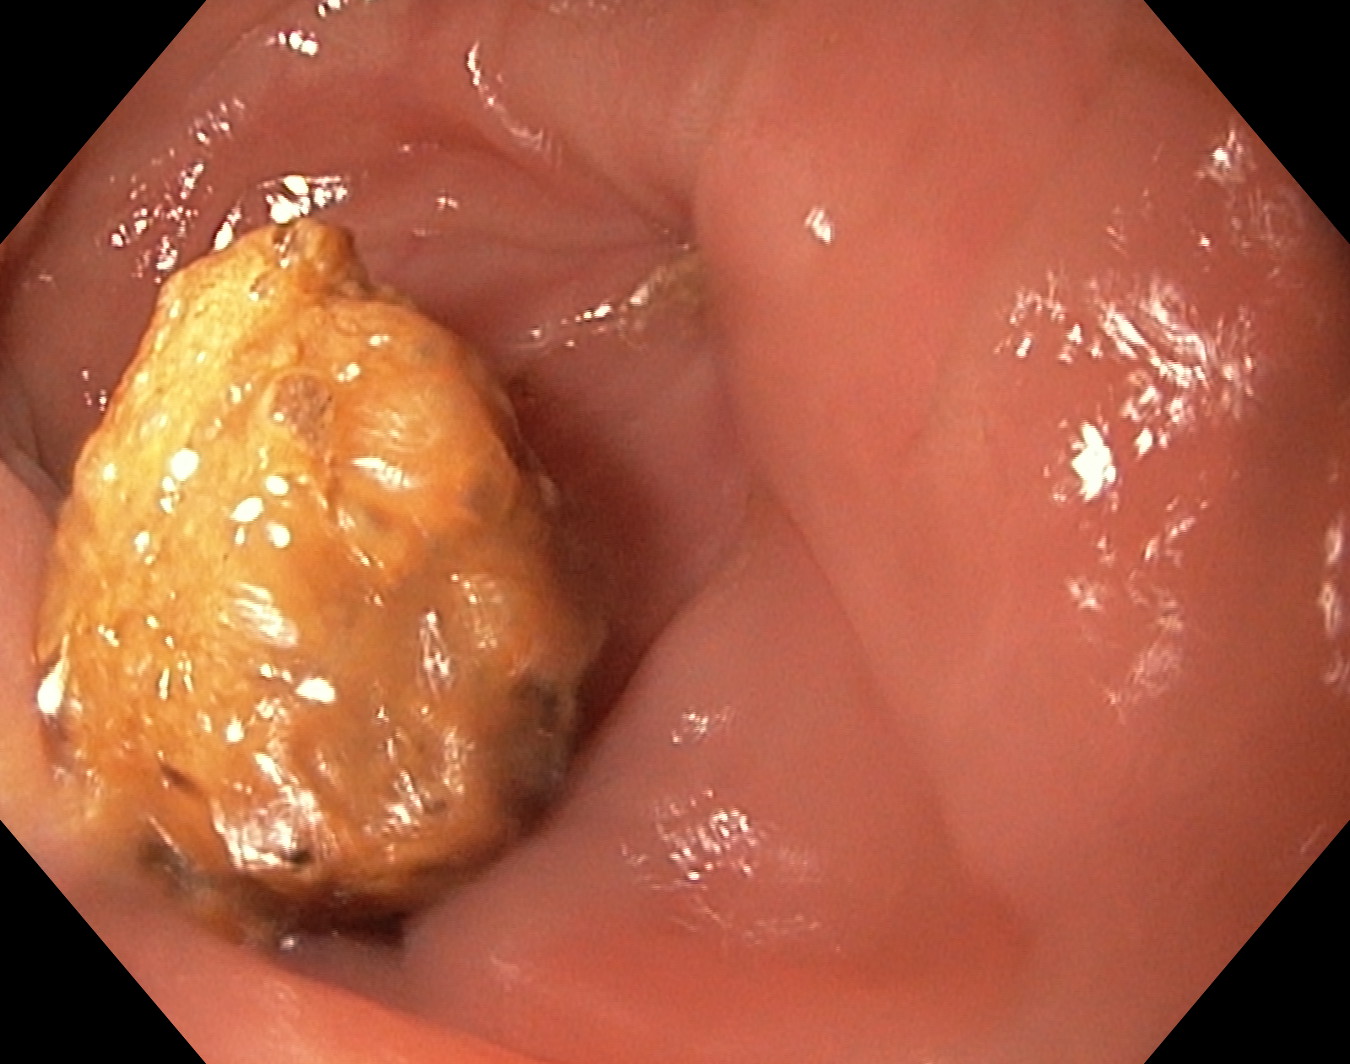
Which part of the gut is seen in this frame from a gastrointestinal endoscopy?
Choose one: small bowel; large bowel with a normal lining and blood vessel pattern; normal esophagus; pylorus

large bowel with a normal lining and blood vessel pattern